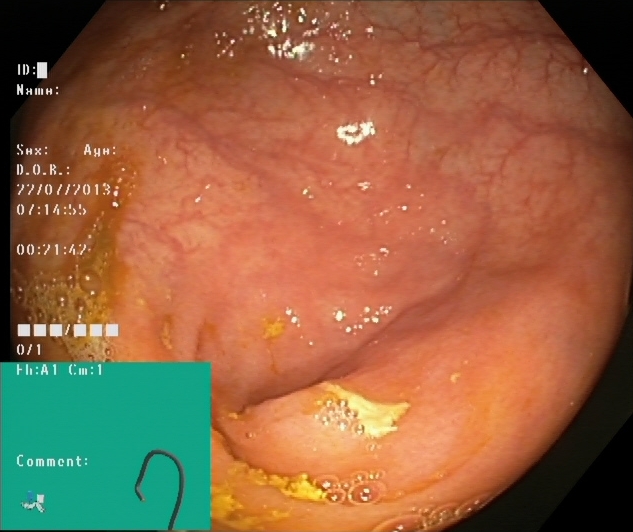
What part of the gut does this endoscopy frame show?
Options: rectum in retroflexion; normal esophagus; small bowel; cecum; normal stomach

cecum